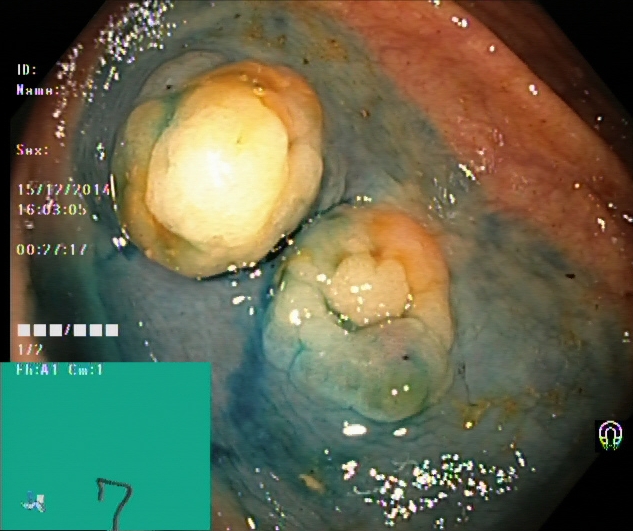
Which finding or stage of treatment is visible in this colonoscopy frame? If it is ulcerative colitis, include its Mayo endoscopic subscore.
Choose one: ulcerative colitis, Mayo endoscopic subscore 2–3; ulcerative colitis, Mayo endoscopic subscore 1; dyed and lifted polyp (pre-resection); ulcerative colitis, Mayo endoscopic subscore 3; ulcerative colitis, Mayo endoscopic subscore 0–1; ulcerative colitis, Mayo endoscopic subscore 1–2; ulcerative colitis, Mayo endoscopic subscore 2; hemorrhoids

dyed and lifted polyp (pre-resection)